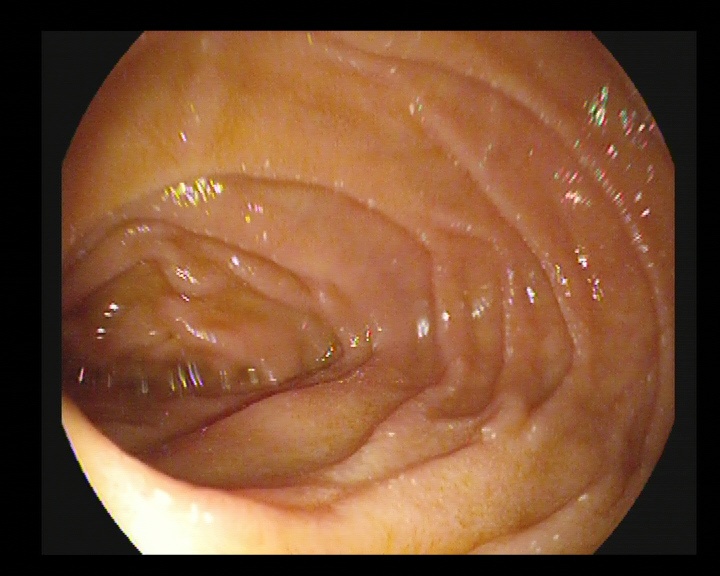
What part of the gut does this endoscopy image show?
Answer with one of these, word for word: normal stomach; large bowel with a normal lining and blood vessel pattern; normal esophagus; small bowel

small bowel